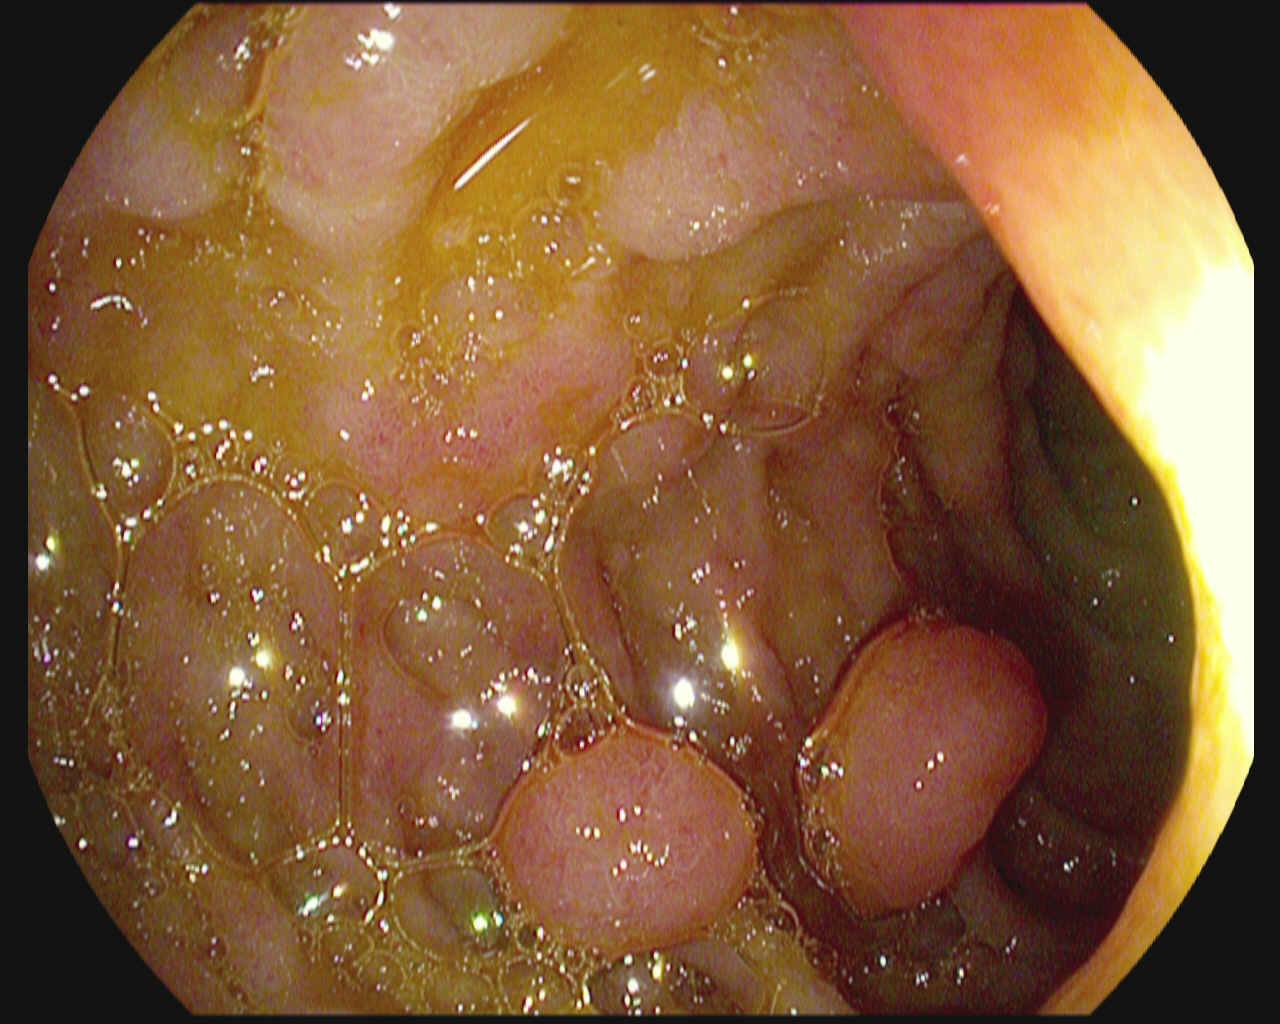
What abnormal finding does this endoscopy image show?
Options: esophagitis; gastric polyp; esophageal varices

gastric polyp